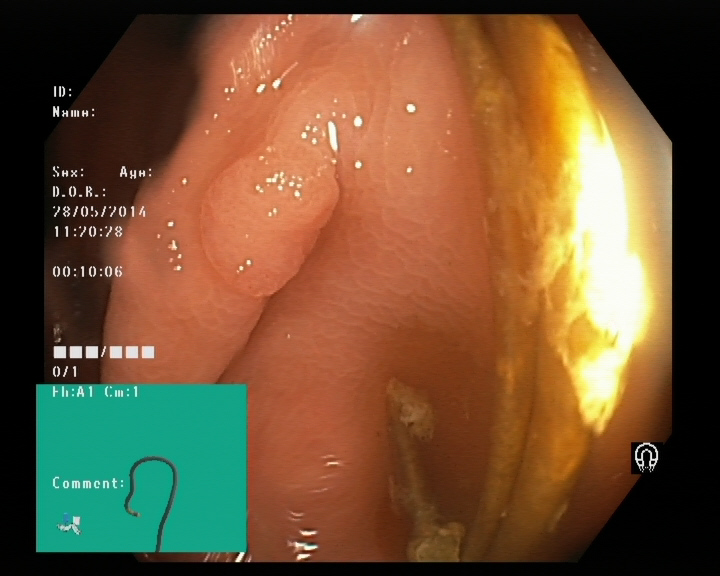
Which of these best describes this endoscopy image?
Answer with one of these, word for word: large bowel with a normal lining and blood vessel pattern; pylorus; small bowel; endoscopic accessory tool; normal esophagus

endoscopic accessory tool